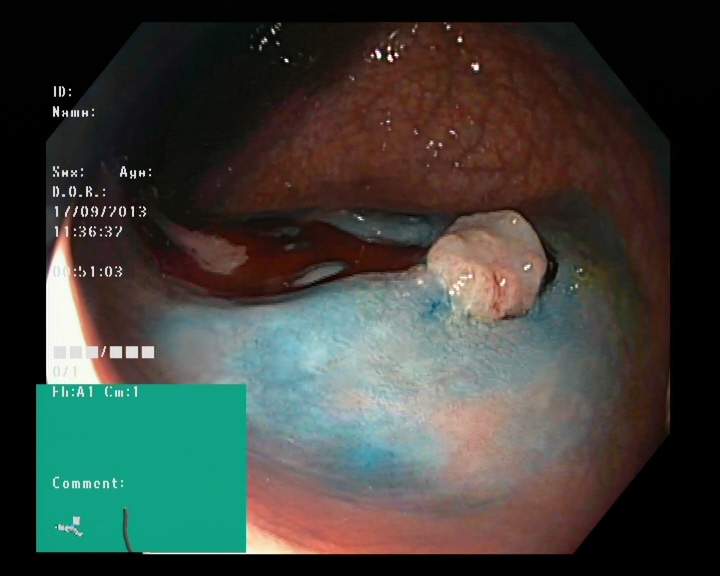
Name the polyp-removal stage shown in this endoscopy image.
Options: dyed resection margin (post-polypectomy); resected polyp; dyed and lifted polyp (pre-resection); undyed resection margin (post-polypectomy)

dyed and lifted polyp (pre-resection)